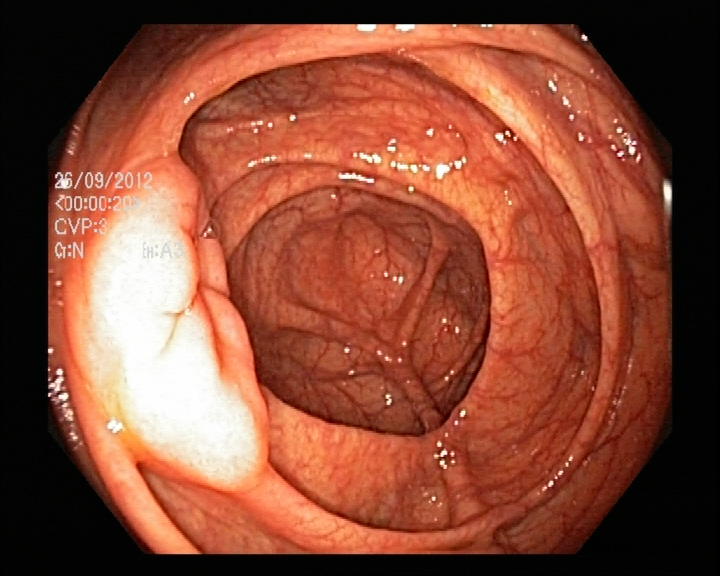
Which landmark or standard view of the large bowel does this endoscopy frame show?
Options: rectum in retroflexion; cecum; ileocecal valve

ileocecal valve